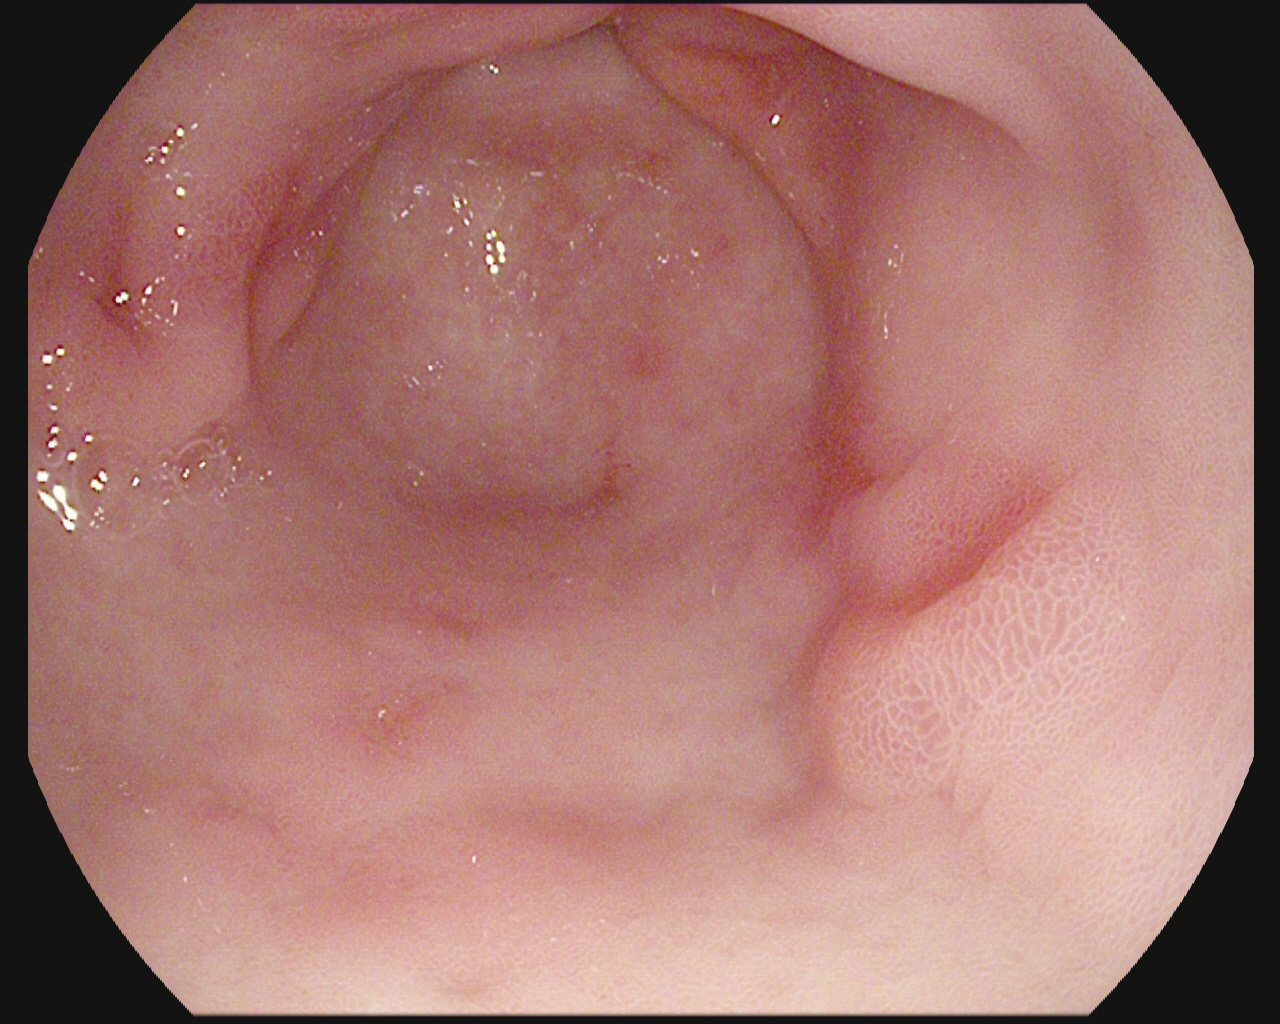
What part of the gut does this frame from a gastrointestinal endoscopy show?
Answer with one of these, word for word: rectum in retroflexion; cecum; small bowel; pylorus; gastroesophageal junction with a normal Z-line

pylorus